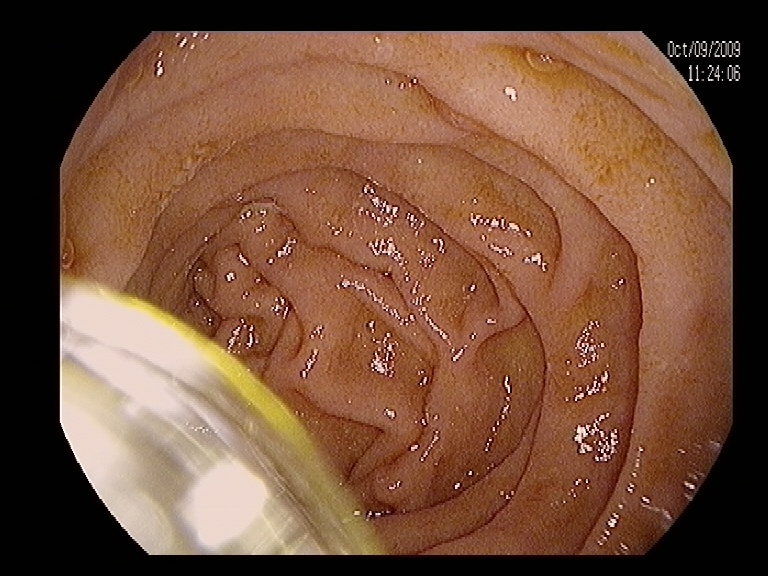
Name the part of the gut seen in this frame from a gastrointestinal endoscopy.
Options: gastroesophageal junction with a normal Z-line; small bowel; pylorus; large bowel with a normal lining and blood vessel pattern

small bowel